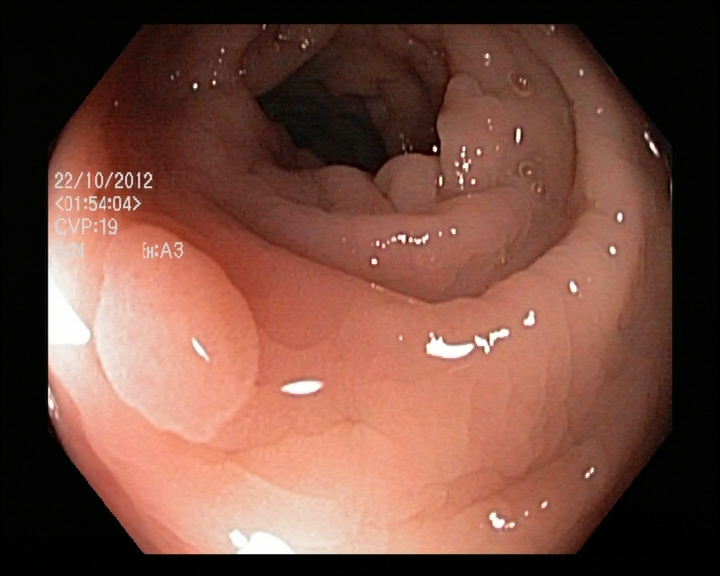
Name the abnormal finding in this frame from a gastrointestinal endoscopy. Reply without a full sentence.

colon polyp